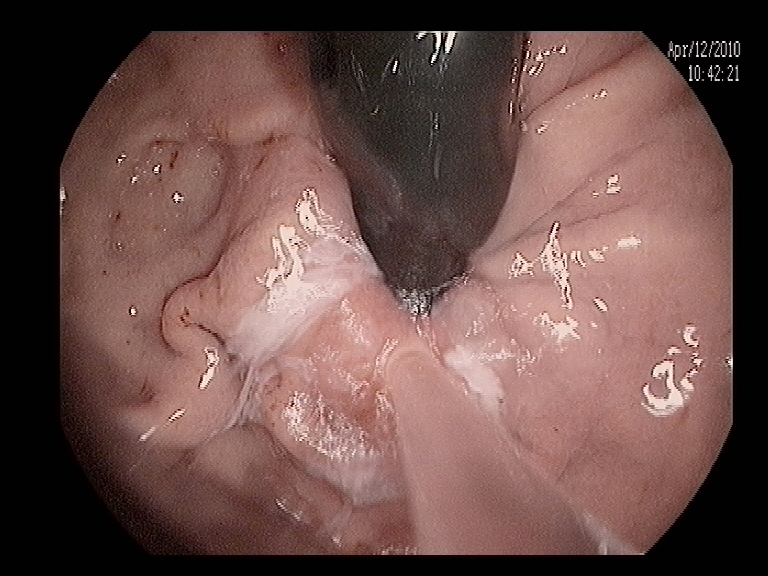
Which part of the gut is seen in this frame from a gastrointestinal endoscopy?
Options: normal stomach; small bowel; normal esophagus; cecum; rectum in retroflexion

normal stomach